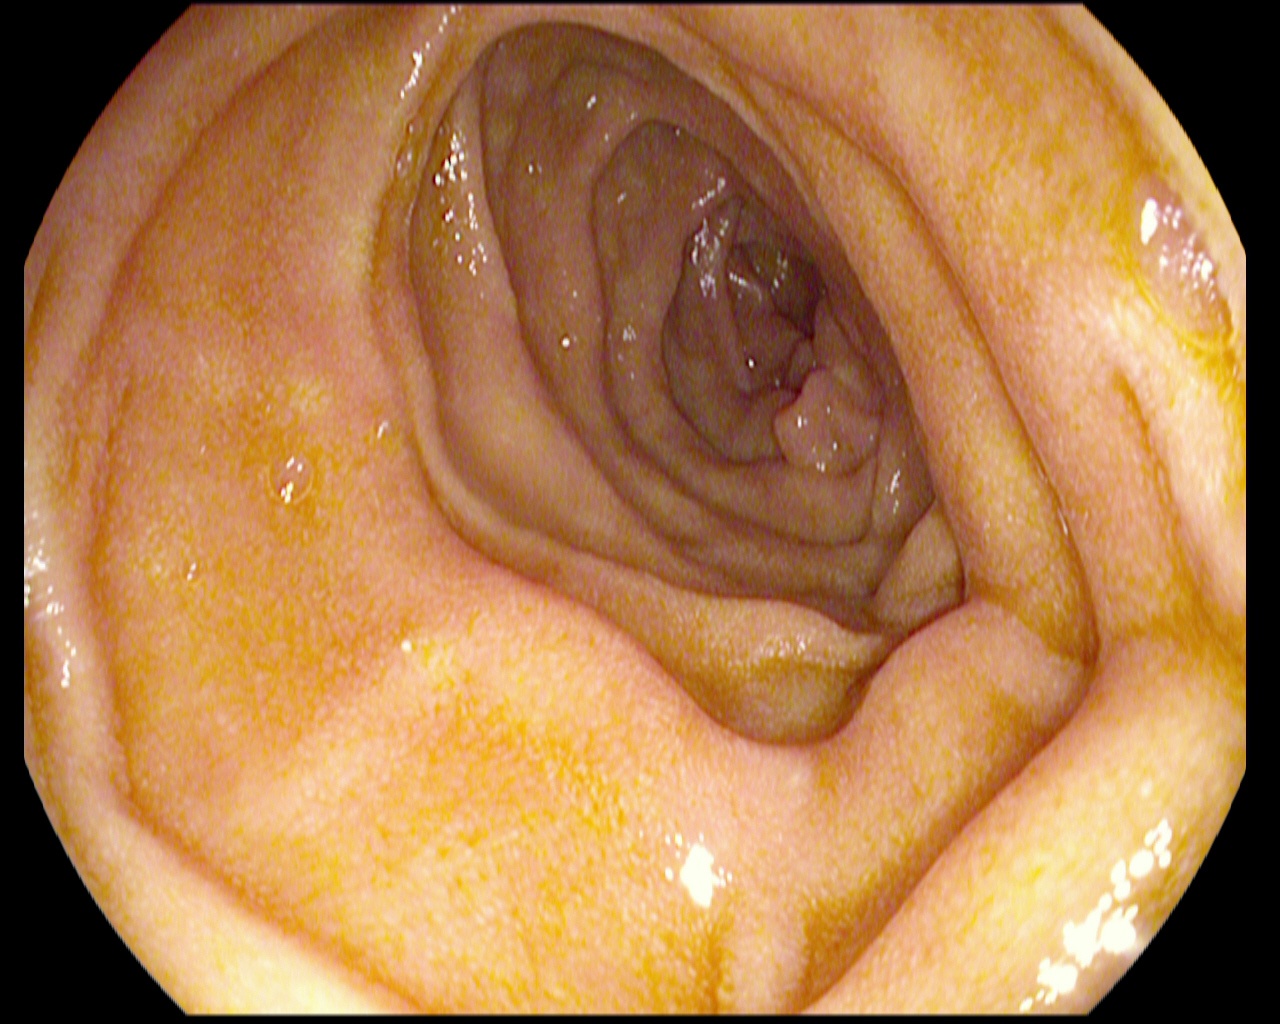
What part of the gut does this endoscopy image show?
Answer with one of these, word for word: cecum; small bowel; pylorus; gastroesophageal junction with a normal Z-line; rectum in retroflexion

small bowel